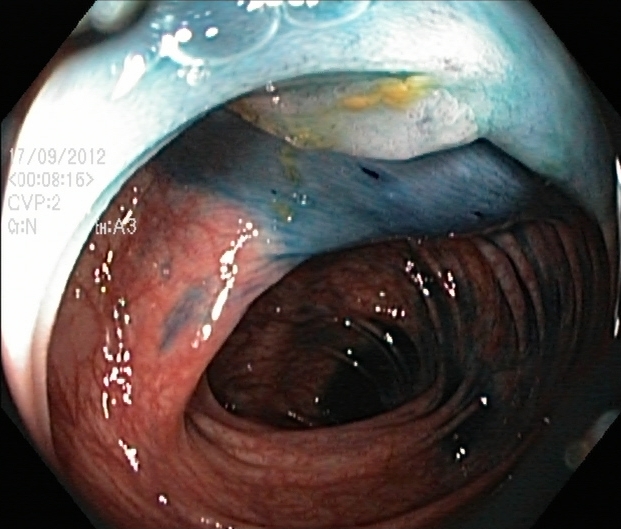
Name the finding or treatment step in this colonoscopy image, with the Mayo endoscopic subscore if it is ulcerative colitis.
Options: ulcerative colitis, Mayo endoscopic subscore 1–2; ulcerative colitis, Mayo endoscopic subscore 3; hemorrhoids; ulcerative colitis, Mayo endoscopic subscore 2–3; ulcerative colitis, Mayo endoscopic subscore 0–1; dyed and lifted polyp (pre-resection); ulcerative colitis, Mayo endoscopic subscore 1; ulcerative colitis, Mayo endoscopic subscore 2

dyed and lifted polyp (pre-resection)